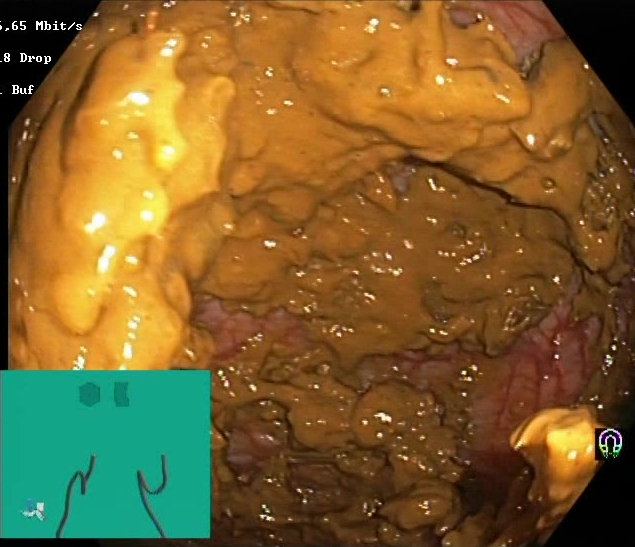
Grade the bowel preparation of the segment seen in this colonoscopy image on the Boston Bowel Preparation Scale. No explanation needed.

Boston Bowel Preparation Scale score 0–1 (inadequate preparation)